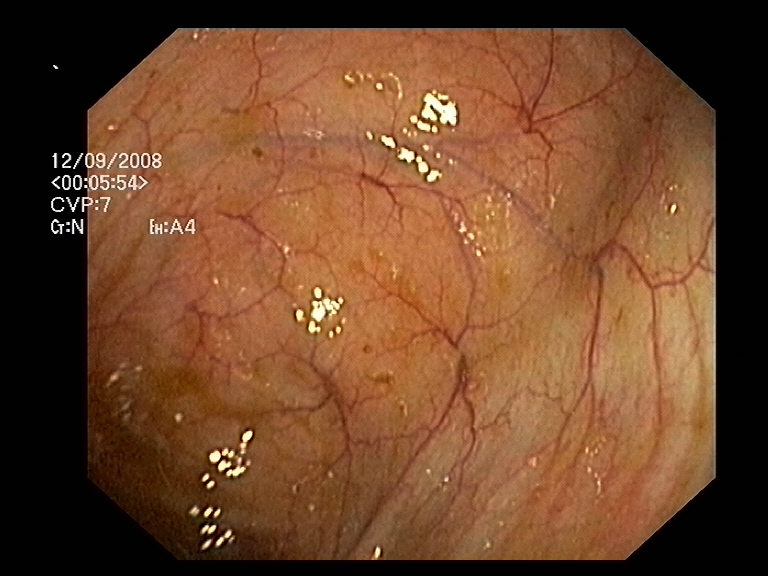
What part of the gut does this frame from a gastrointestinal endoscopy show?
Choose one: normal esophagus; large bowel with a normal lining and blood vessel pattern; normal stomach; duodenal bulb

large bowel with a normal lining and blood vessel pattern